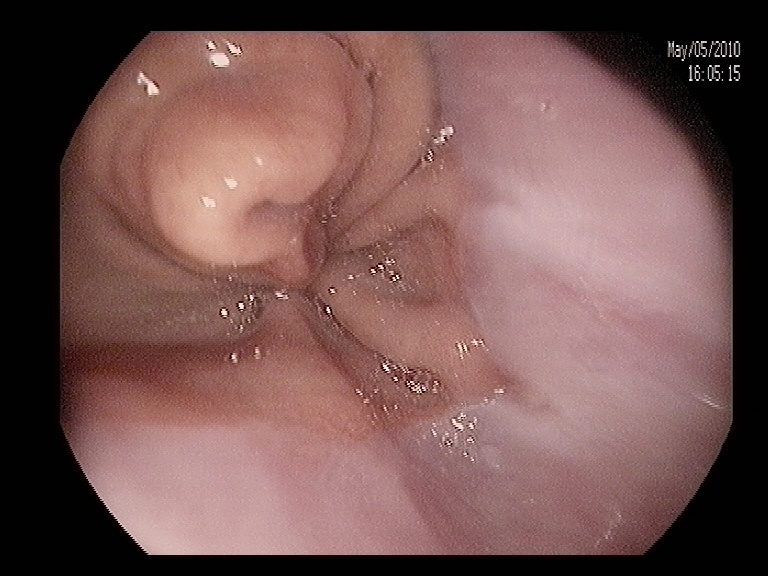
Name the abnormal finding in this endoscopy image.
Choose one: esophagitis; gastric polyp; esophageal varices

esophagitis